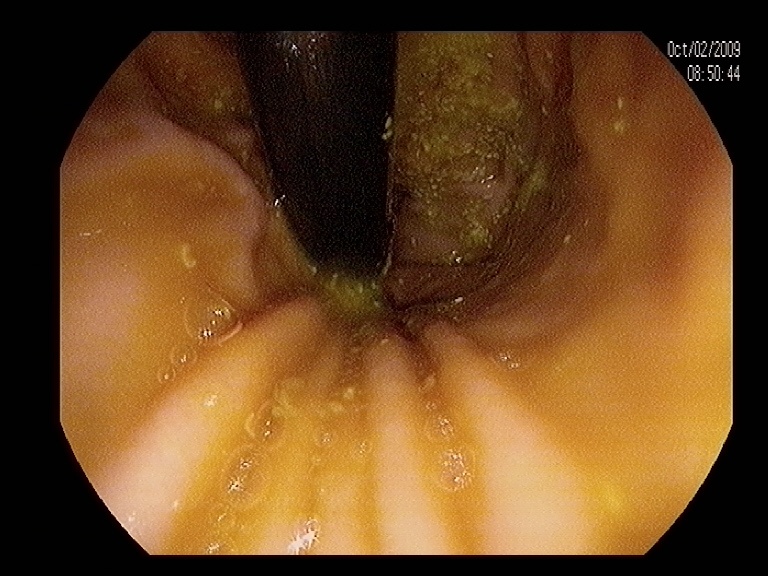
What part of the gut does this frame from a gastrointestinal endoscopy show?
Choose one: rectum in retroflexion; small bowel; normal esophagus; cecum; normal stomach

normal stomach